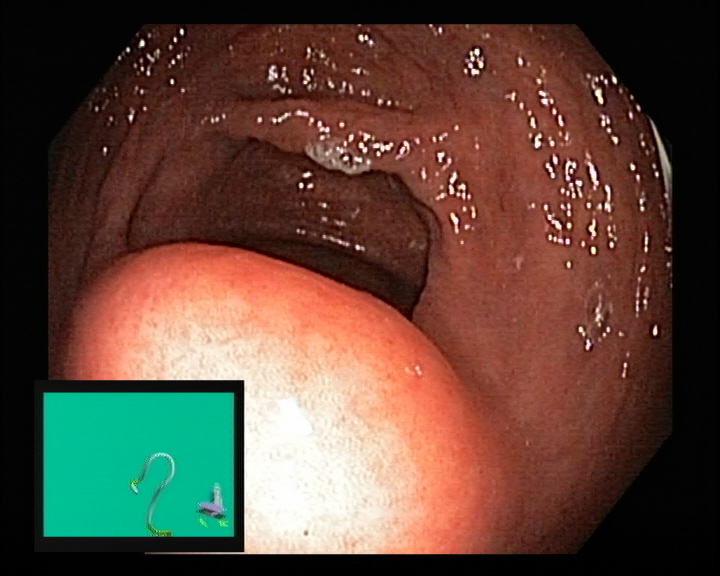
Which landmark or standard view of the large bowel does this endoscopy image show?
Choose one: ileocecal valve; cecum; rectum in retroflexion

ileocecal valve